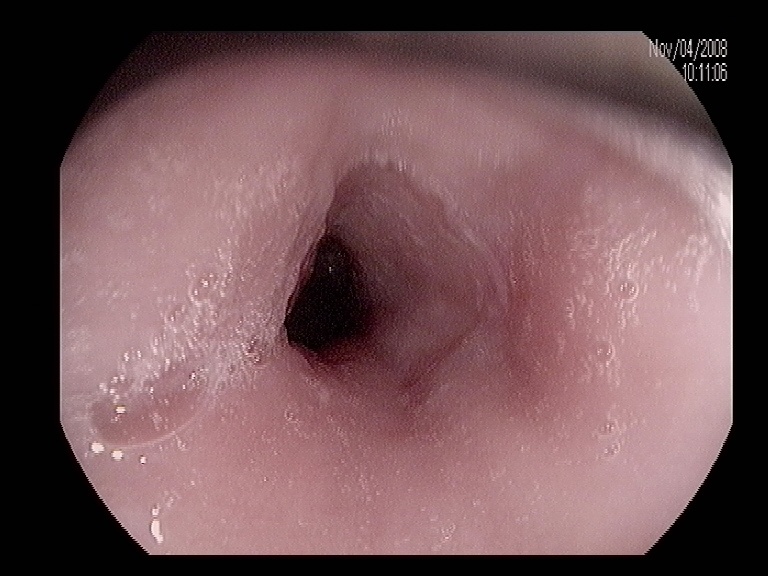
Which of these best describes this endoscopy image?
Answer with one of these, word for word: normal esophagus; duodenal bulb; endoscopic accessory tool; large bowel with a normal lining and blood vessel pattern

normal esophagus